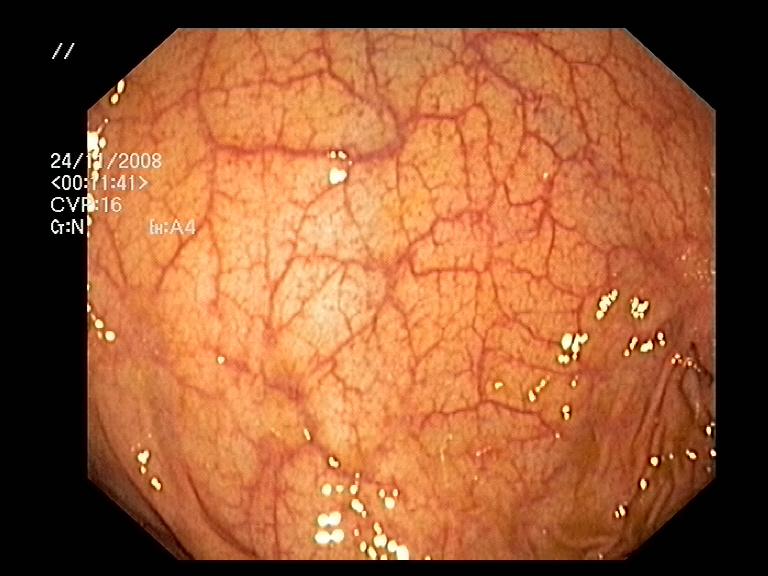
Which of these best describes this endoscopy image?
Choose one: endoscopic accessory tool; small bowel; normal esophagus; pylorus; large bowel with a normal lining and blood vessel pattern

large bowel with a normal lining and blood vessel pattern